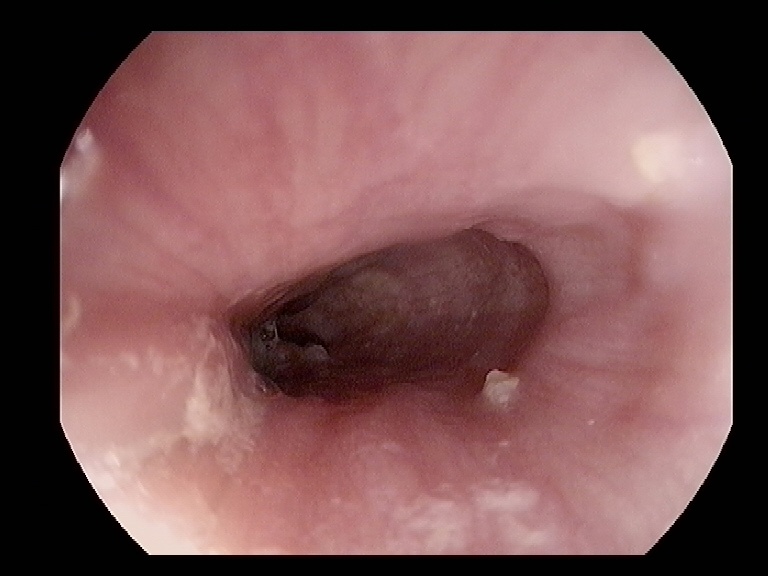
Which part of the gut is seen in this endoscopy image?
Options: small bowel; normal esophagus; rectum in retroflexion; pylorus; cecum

normal esophagus